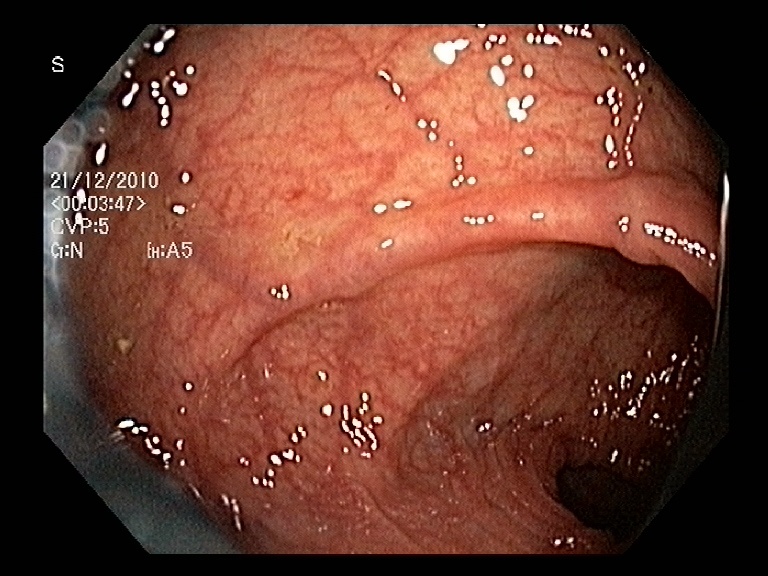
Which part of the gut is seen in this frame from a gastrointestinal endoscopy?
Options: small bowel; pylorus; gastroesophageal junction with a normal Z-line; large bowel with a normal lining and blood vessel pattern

large bowel with a normal lining and blood vessel pattern